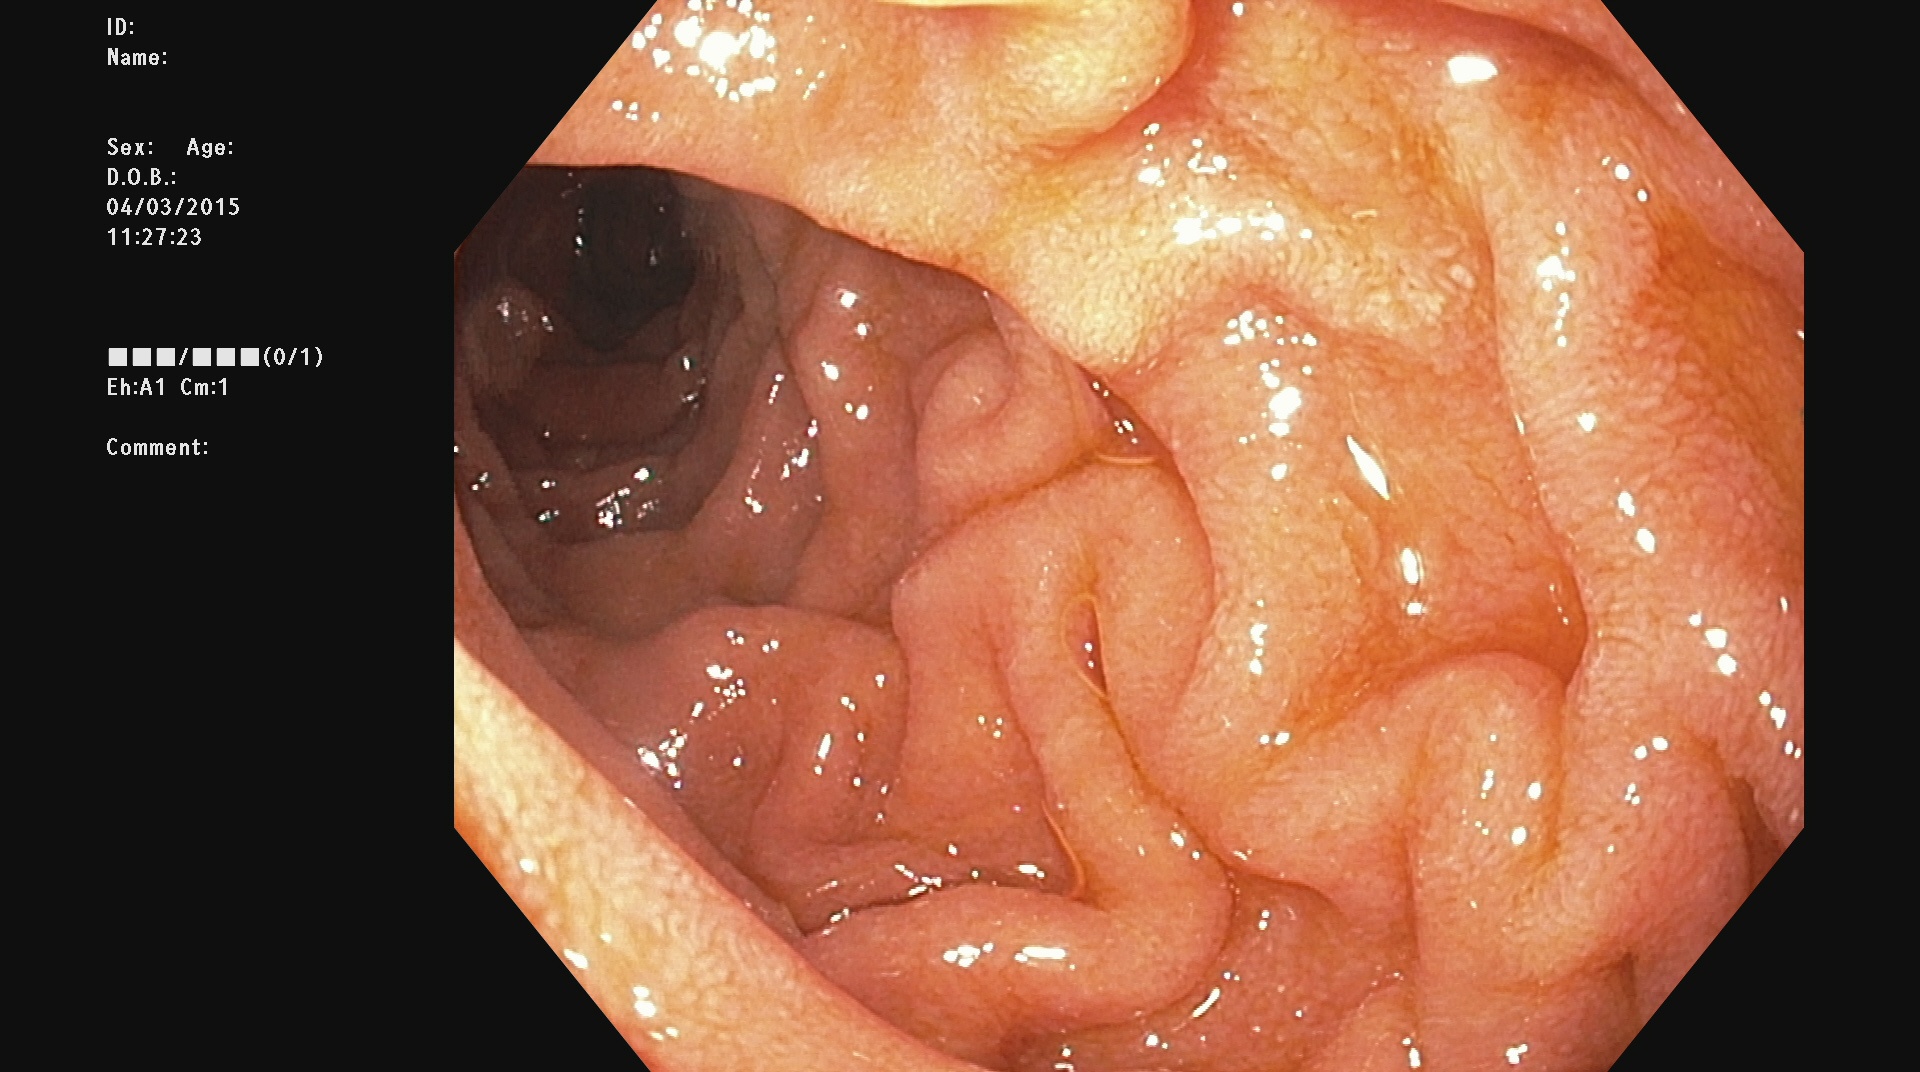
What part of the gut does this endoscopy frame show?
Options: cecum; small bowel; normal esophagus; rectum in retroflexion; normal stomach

small bowel